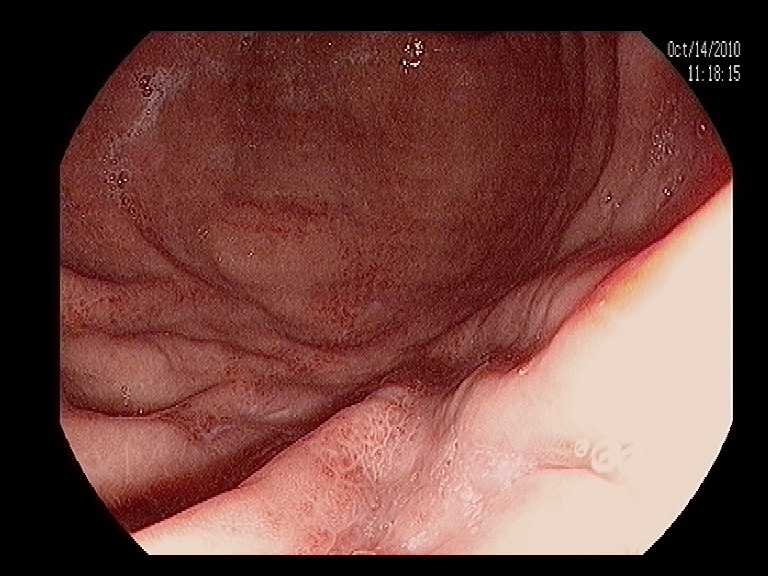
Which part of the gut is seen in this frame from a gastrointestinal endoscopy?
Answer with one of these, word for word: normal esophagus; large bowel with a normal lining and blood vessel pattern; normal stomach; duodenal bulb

normal stomach